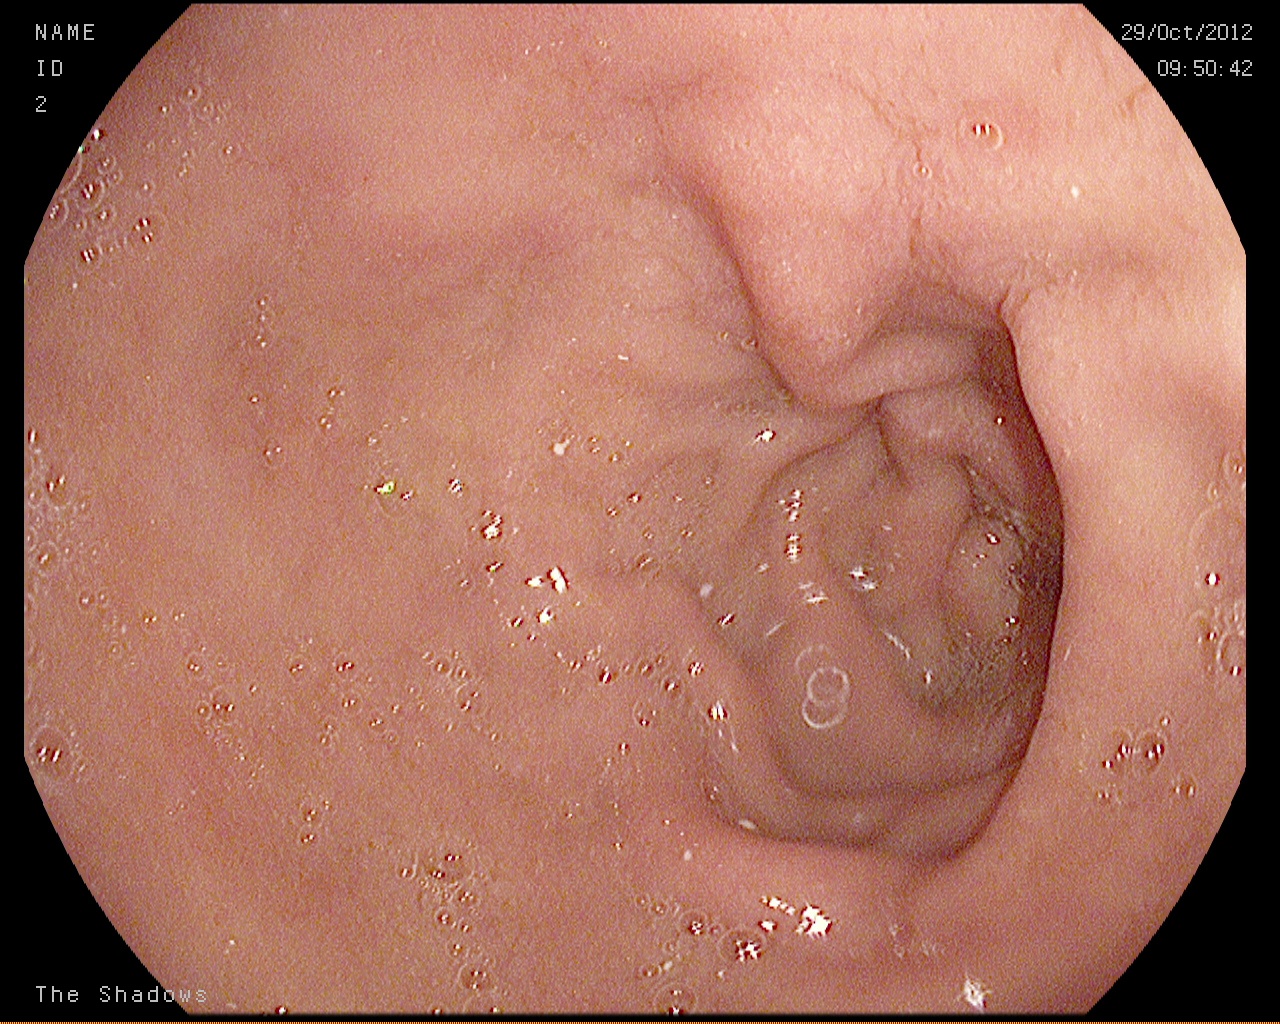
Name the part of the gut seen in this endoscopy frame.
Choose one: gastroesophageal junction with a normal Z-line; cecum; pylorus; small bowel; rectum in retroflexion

pylorus